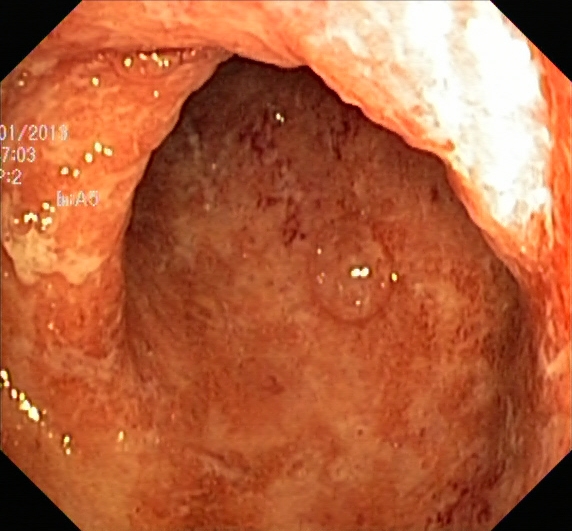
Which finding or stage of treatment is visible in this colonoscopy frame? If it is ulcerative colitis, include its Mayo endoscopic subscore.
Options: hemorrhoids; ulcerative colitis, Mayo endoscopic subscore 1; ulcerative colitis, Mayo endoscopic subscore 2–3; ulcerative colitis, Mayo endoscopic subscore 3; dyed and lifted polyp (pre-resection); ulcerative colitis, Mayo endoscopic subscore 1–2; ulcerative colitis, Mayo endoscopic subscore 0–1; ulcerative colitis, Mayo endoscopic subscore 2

ulcerative colitis, Mayo endoscopic subscore 2–3